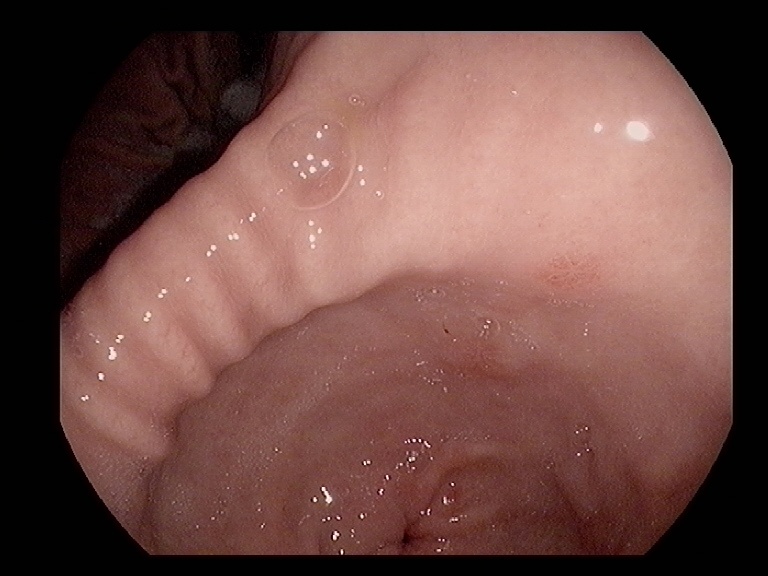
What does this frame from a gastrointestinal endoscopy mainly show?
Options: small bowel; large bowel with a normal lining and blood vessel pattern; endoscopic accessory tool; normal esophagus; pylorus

pylorus